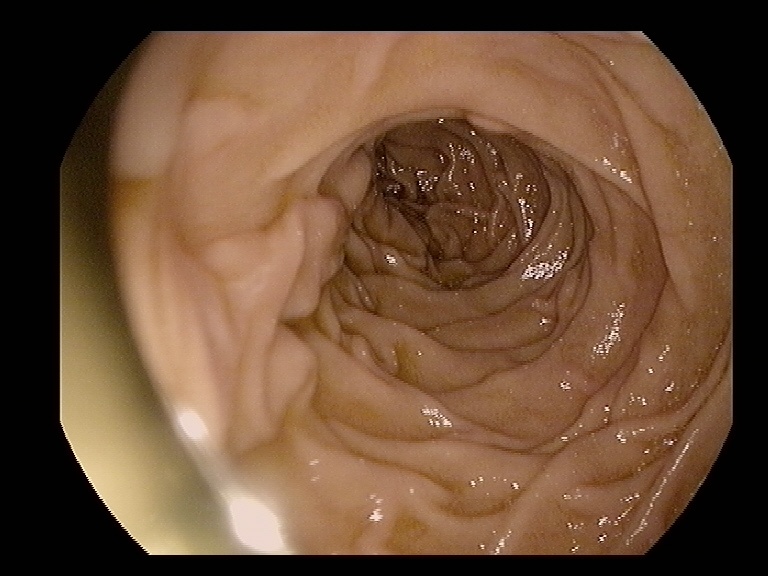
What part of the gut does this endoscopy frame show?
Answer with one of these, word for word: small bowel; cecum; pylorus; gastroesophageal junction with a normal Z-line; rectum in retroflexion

small bowel